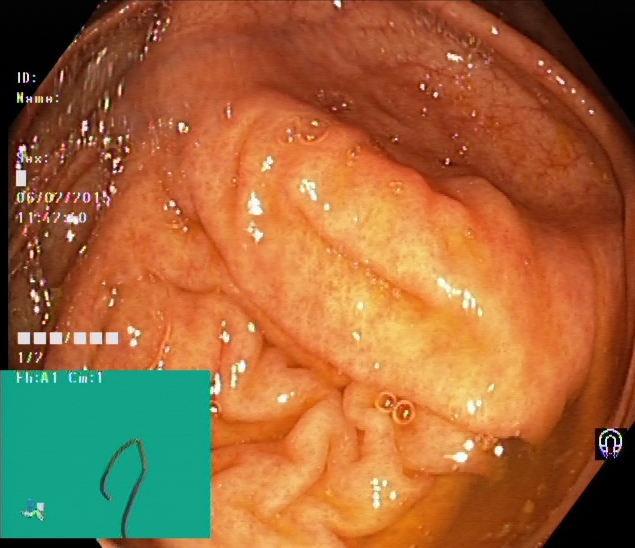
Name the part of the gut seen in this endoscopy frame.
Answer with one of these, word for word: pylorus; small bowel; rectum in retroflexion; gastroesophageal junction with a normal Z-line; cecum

cecum